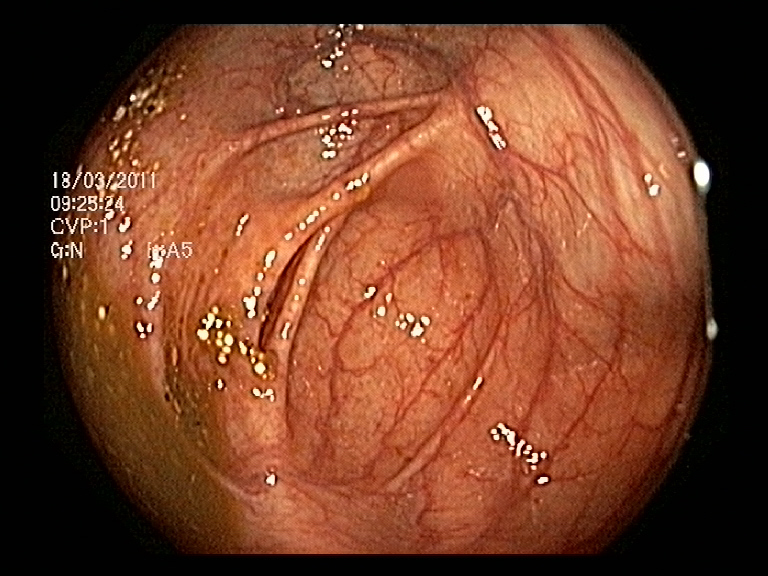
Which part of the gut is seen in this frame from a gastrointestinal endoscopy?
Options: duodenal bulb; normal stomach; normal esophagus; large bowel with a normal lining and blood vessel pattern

large bowel with a normal lining and blood vessel pattern